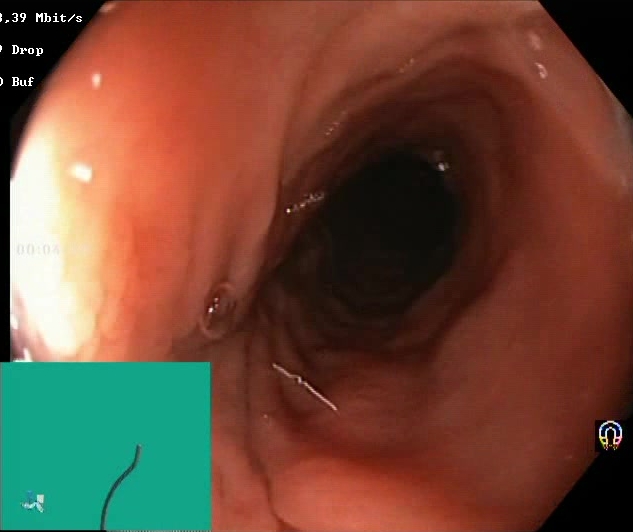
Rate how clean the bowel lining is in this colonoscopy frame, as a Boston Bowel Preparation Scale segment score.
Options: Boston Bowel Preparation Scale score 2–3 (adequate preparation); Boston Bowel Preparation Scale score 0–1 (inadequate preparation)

Boston Bowel Preparation Scale score 2–3 (adequate preparation)